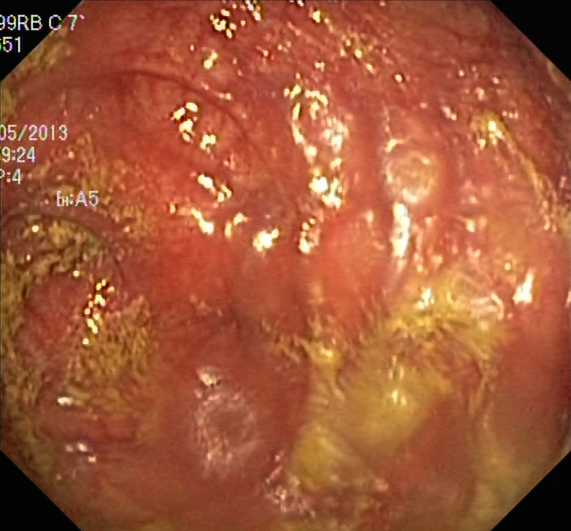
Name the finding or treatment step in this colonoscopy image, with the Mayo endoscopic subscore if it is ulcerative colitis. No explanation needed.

ulcerative colitis, Mayo endoscopic subscore 1